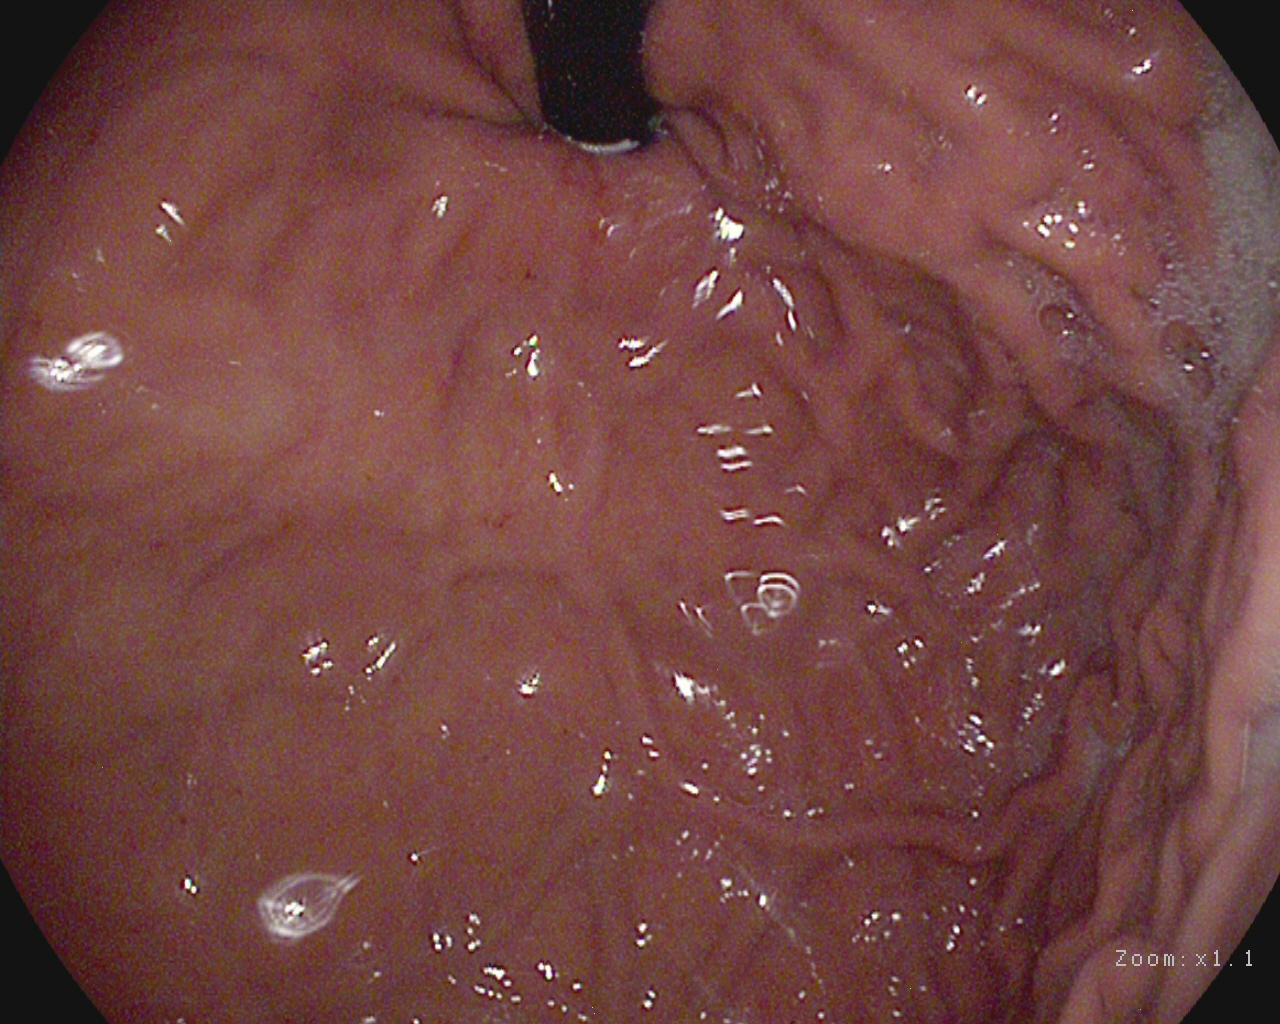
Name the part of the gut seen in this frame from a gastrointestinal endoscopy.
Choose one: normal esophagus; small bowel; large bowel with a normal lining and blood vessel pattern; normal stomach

normal stomach